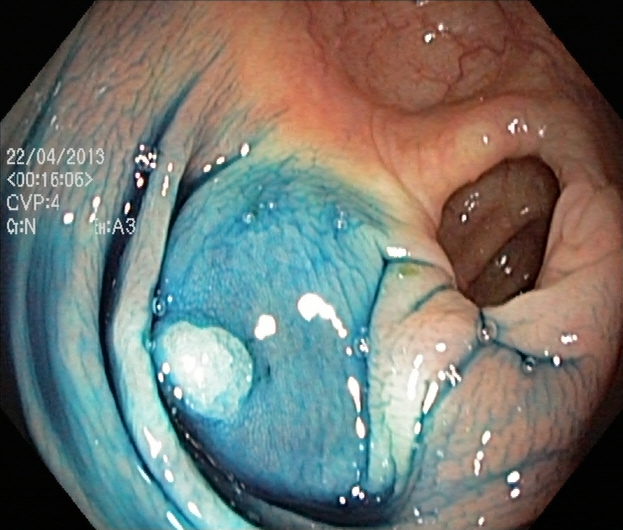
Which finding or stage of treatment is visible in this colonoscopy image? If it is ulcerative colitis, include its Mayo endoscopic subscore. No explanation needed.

dyed and lifted polyp (pre-resection)